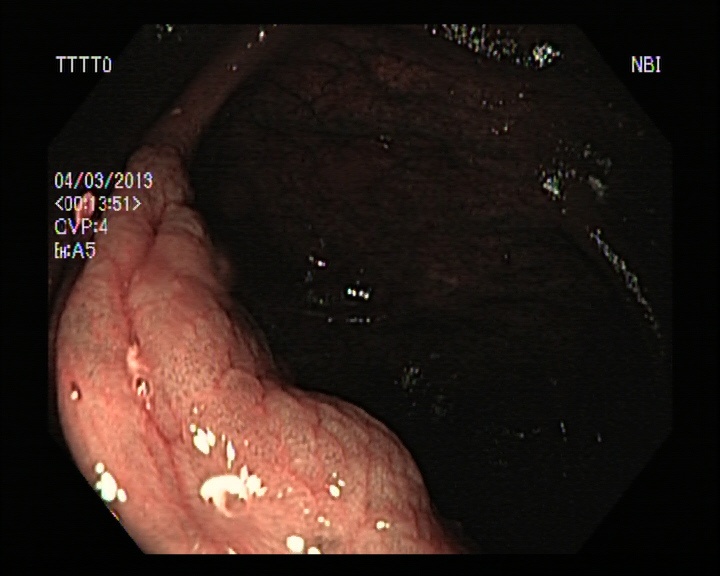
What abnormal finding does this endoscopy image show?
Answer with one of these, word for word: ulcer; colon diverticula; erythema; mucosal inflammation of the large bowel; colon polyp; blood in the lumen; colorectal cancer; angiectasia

colon polyp